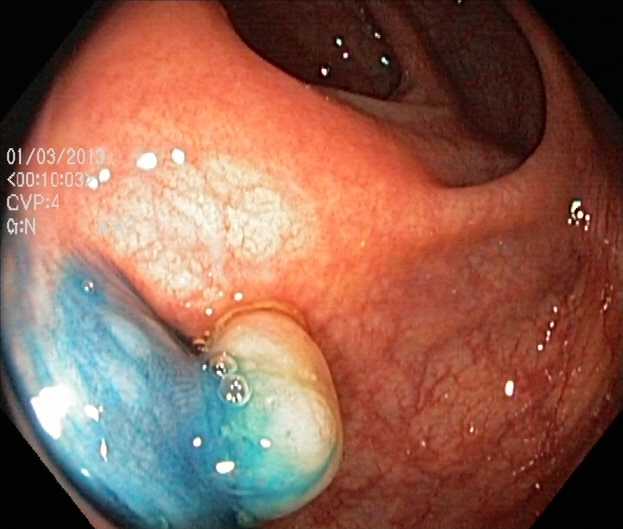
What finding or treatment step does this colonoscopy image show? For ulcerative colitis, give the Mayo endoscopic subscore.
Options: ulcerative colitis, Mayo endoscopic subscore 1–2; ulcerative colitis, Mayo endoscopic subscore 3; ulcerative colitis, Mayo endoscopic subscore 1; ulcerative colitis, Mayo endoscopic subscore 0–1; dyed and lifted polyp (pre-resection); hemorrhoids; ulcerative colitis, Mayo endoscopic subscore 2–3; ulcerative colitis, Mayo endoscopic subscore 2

dyed and lifted polyp (pre-resection)